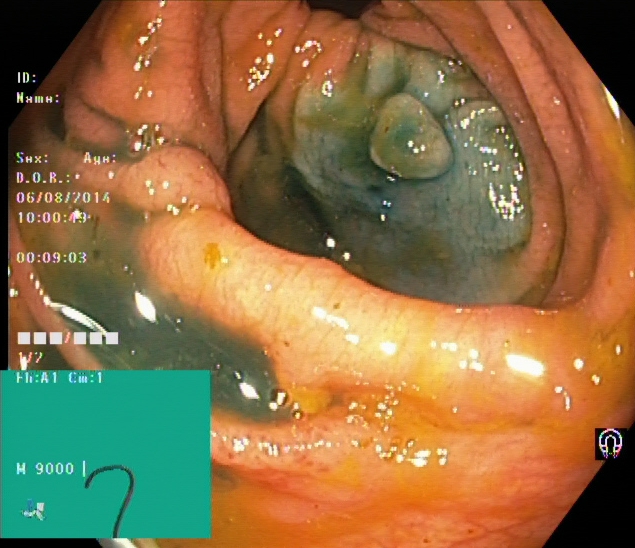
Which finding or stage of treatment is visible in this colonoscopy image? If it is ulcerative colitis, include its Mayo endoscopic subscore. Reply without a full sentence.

dyed and lifted polyp (pre-resection)